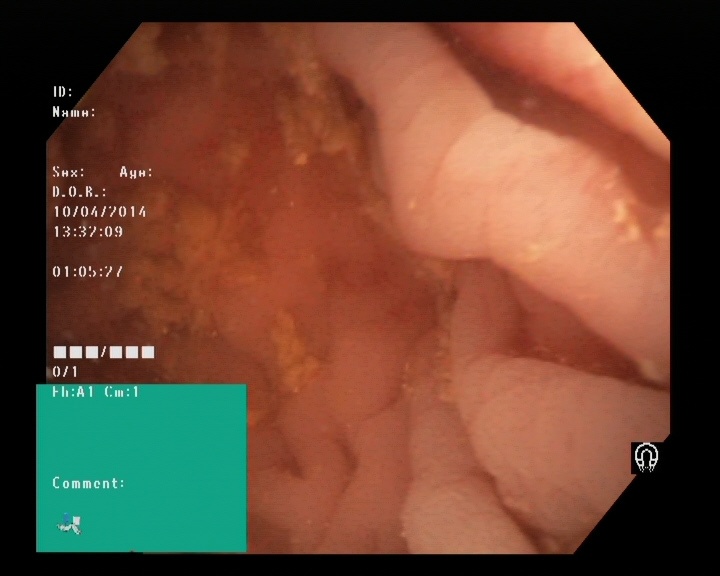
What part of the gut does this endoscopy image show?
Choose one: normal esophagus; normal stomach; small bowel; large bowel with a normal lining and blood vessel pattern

large bowel with a normal lining and blood vessel pattern